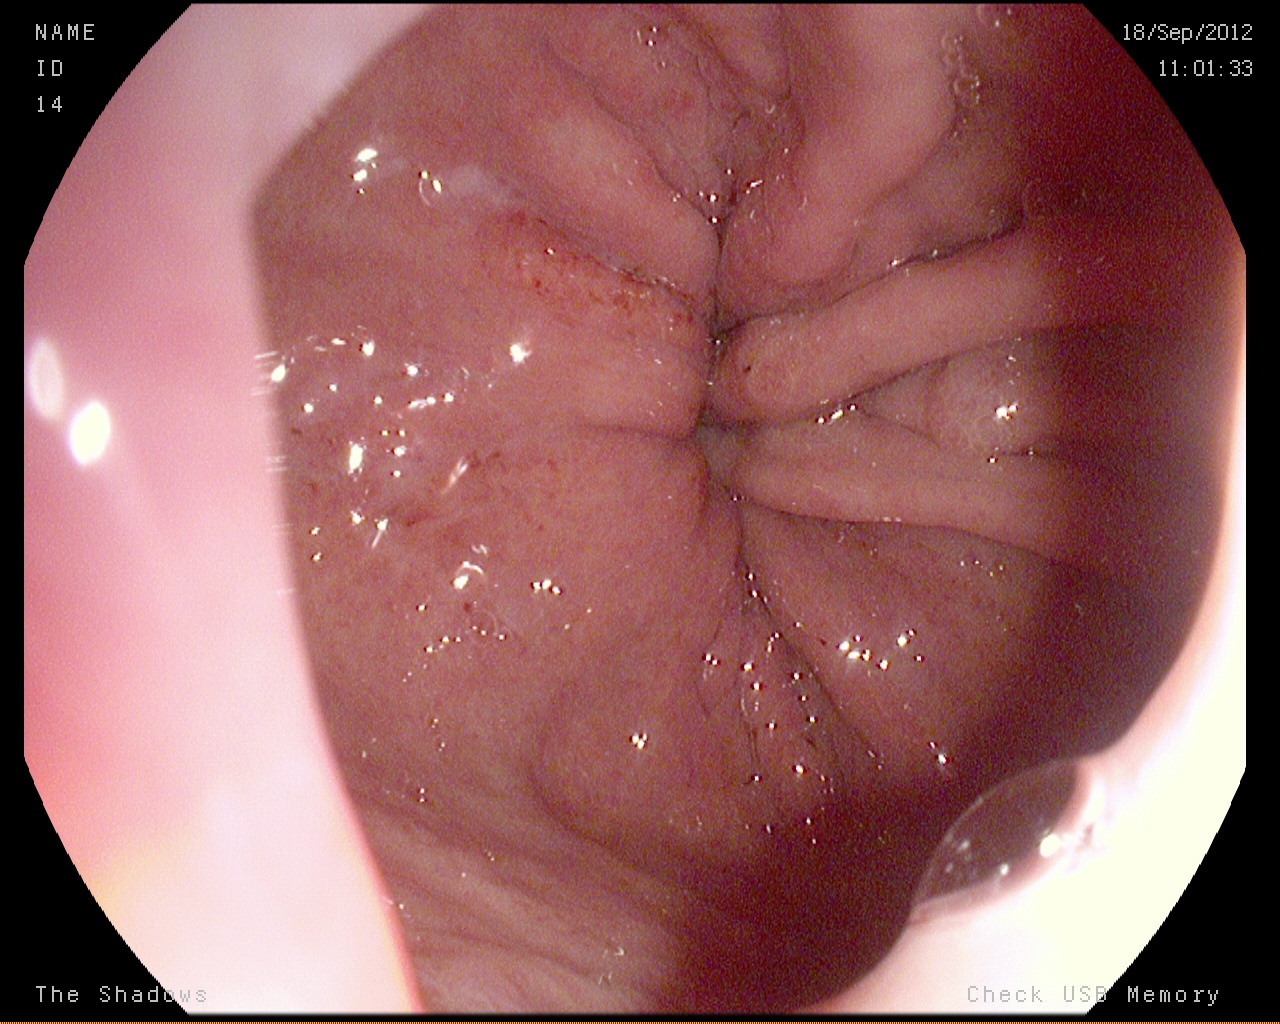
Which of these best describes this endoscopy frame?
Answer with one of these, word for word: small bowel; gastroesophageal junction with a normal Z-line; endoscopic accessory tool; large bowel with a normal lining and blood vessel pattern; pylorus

gastroesophageal junction with a normal Z-line